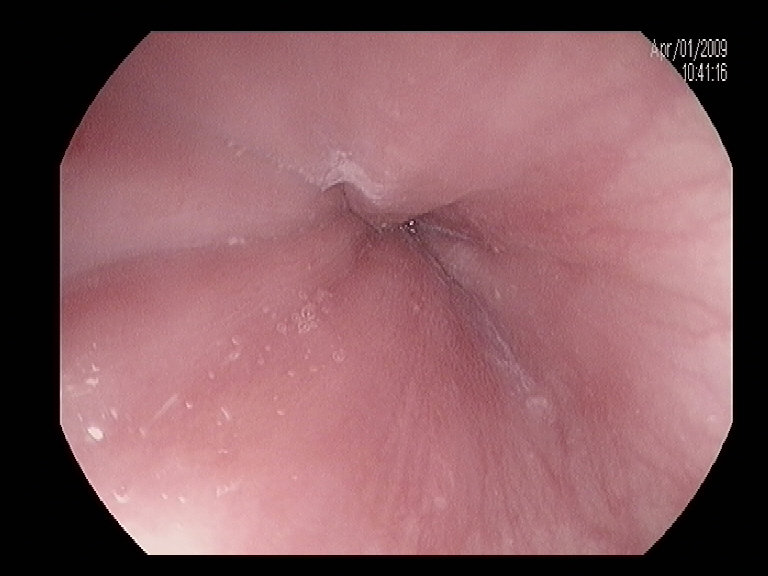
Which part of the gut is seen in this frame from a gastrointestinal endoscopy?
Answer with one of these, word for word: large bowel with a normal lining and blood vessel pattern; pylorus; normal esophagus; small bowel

normal esophagus